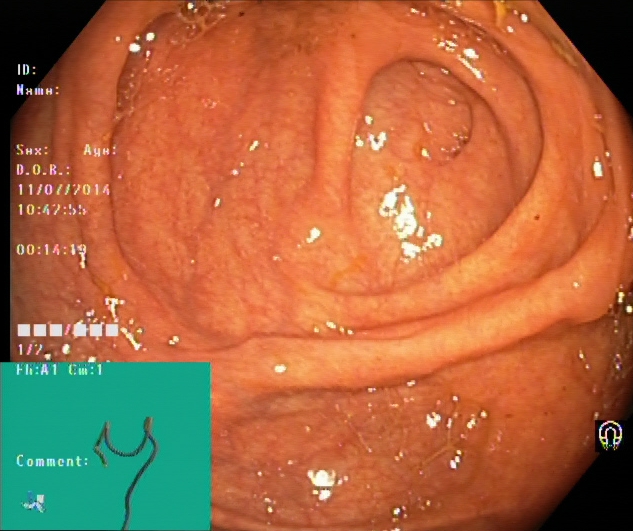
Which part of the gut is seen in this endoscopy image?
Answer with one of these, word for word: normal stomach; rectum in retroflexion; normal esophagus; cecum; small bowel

cecum